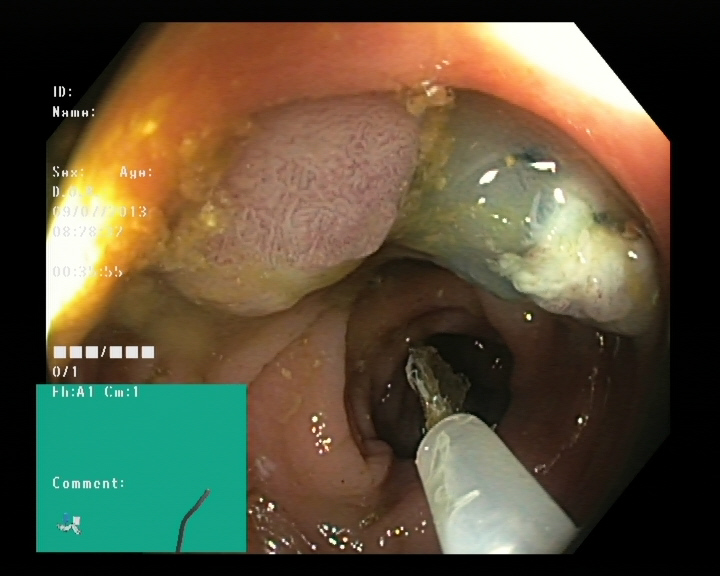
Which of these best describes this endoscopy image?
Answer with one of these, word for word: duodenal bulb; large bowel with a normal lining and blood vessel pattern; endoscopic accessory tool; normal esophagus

endoscopic accessory tool